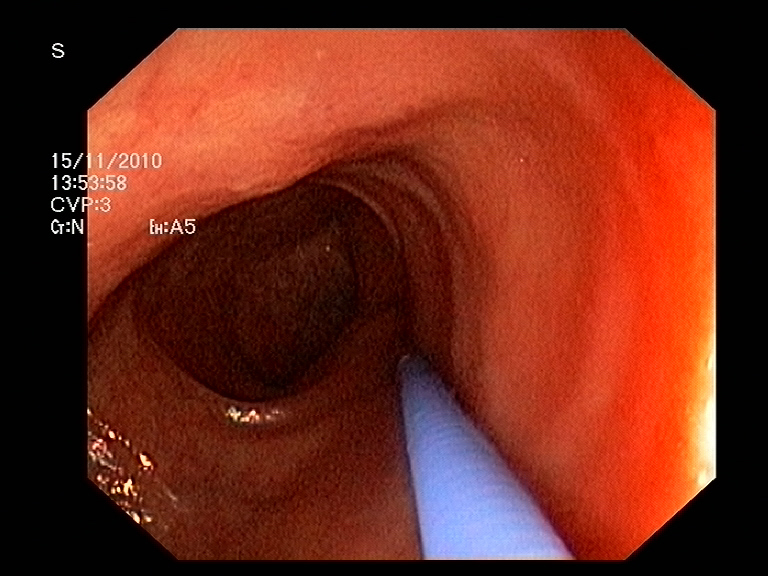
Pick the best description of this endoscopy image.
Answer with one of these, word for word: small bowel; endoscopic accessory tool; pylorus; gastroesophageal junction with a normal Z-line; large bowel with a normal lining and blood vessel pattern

endoscopic accessory tool